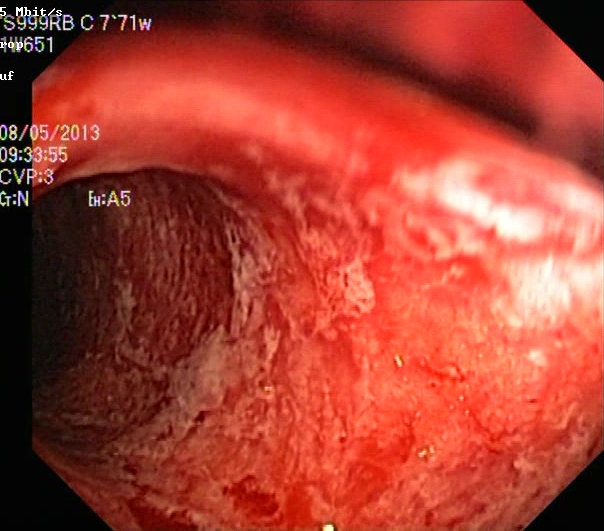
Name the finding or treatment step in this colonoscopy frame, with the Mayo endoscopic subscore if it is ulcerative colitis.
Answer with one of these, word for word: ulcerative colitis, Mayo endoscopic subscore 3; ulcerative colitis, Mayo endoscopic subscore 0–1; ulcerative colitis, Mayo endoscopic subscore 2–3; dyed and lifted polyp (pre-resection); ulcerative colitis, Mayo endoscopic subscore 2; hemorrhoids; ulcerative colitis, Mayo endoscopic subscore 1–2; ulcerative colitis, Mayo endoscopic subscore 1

ulcerative colitis, Mayo endoscopic subscore 3